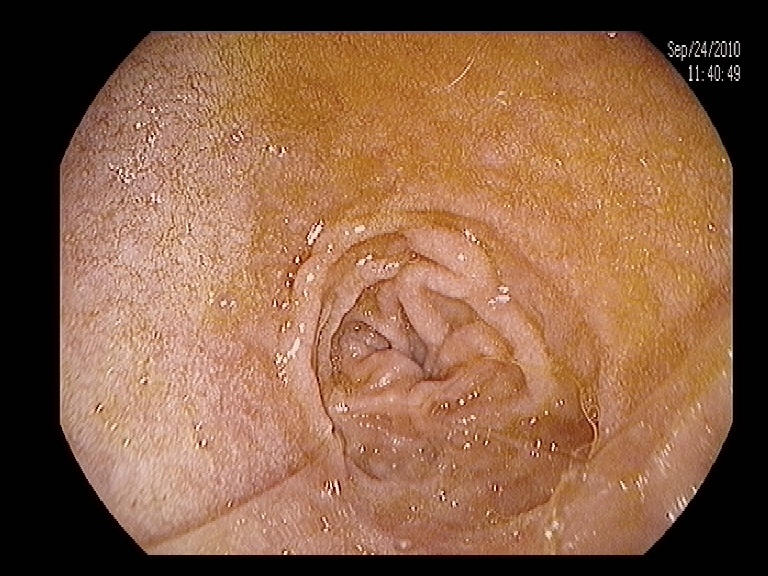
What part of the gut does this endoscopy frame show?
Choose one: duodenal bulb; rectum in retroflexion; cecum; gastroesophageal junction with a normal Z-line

duodenal bulb